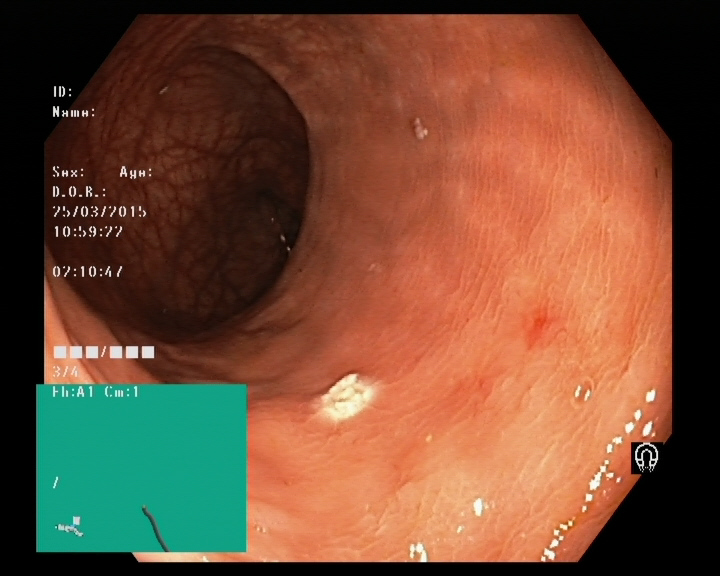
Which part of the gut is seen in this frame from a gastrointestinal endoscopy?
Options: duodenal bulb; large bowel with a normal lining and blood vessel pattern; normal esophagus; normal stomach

large bowel with a normal lining and blood vessel pattern